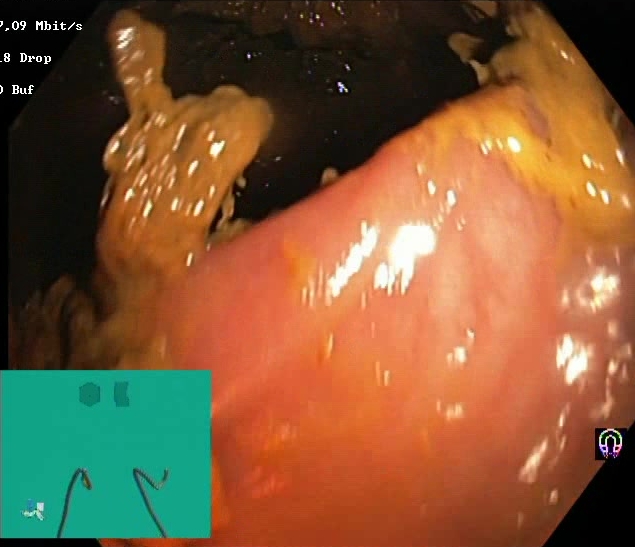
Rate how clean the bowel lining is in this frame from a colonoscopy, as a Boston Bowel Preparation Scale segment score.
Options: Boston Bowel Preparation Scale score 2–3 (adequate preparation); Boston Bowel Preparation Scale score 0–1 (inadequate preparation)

Boston Bowel Preparation Scale score 0–1 (inadequate preparation)